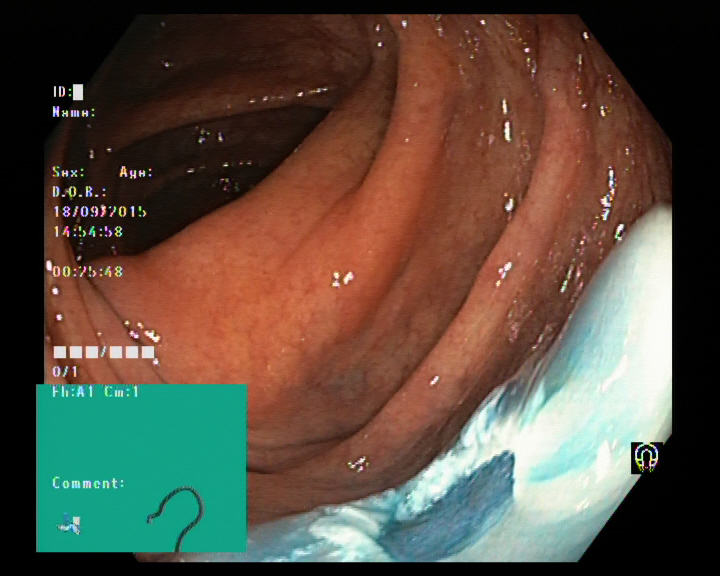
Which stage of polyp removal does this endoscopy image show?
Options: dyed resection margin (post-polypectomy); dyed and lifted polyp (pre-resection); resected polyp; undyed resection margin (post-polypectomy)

dyed resection margin (post-polypectomy)